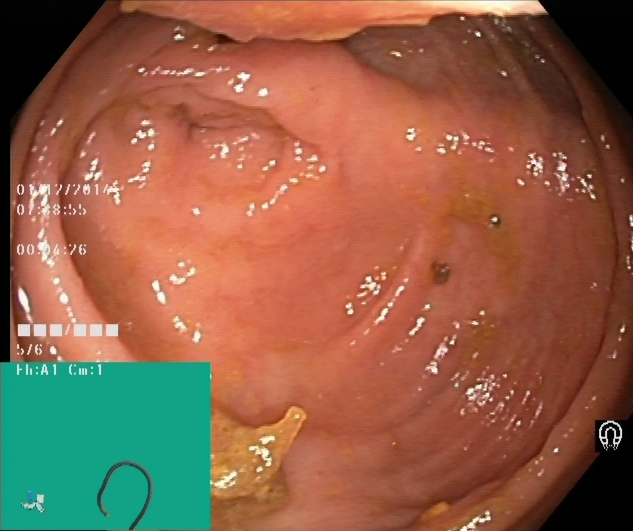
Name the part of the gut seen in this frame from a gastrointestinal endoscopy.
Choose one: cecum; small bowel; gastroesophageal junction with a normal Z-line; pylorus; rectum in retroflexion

cecum